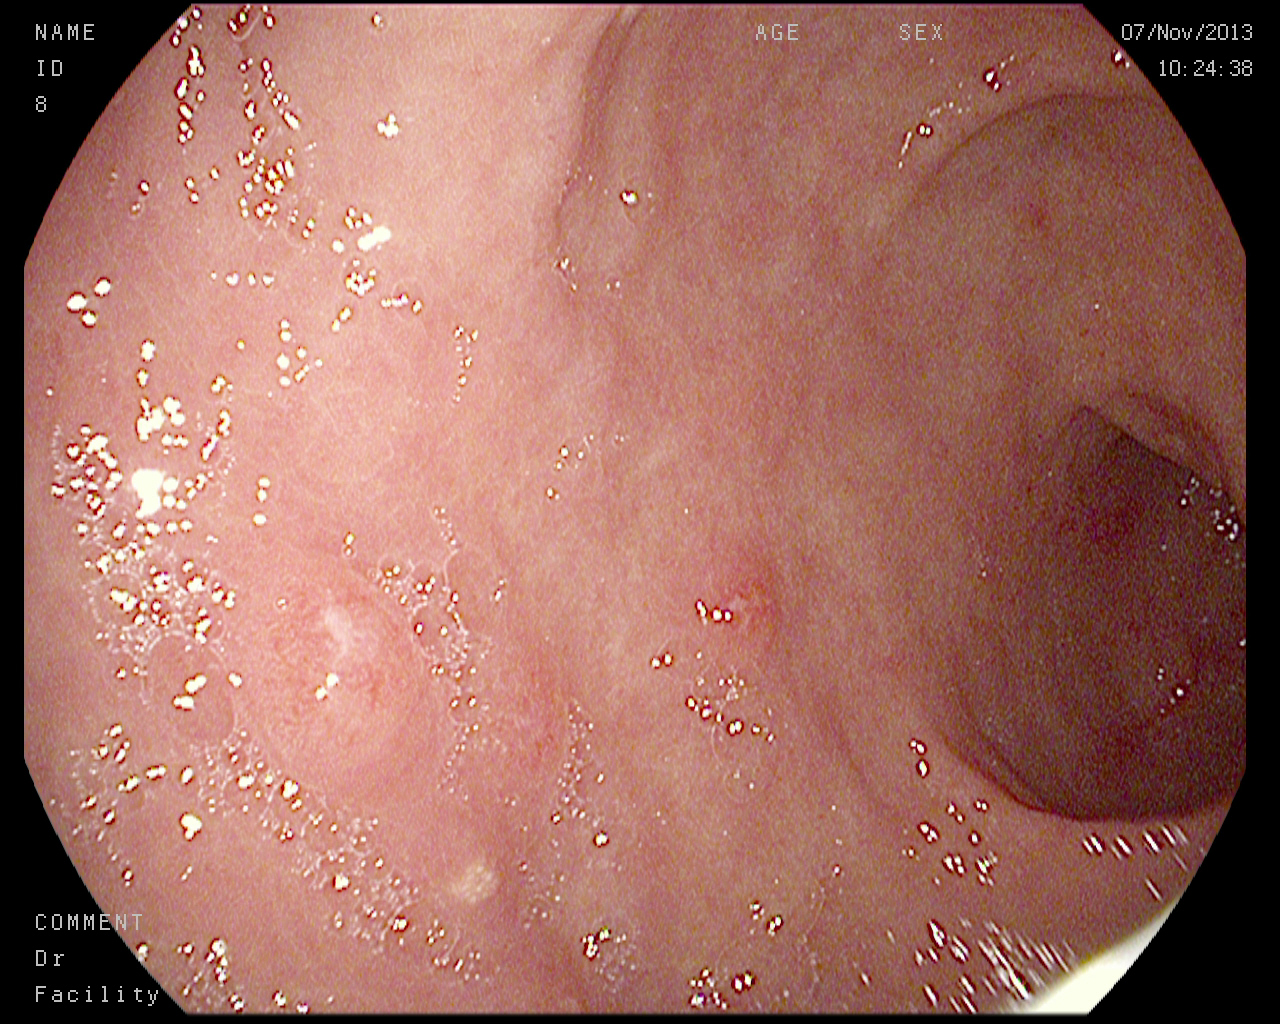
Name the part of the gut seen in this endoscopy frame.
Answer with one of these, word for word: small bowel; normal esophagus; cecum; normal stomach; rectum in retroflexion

normal stomach